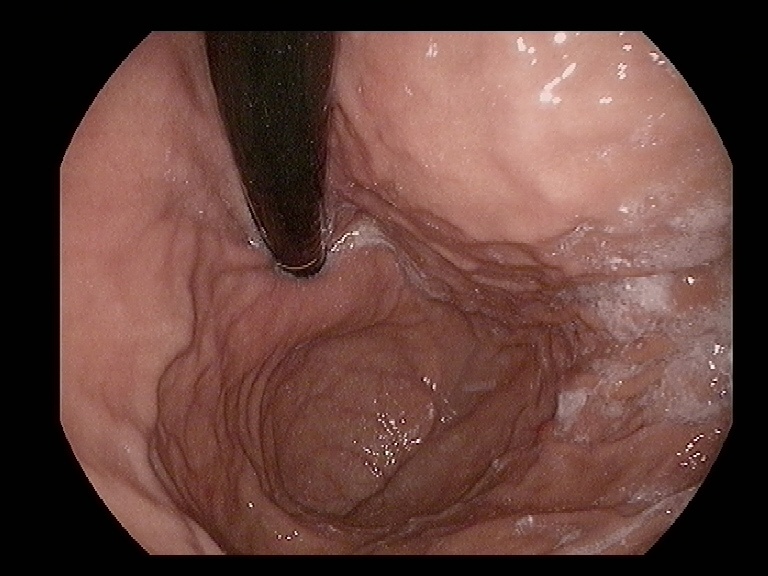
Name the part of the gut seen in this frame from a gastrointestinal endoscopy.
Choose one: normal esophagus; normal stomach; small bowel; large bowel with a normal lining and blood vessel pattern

normal stomach